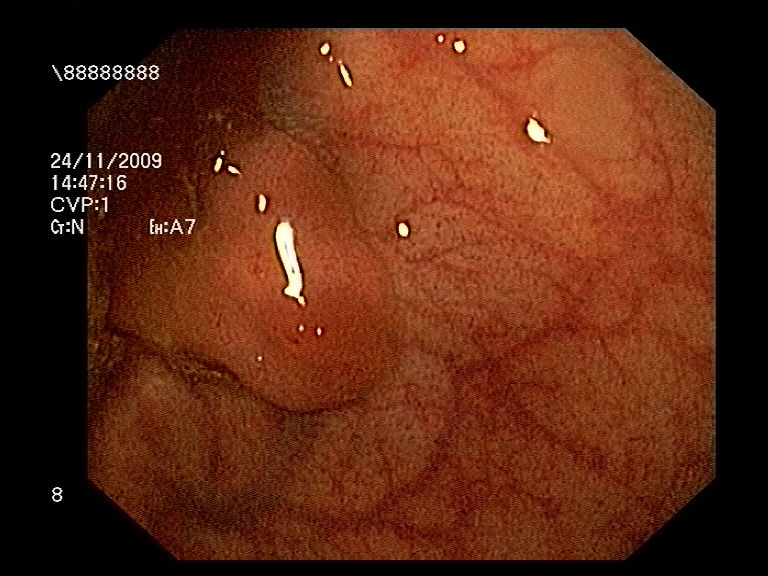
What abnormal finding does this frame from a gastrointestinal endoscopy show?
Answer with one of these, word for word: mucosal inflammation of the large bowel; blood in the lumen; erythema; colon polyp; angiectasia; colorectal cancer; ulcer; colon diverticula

colon polyp